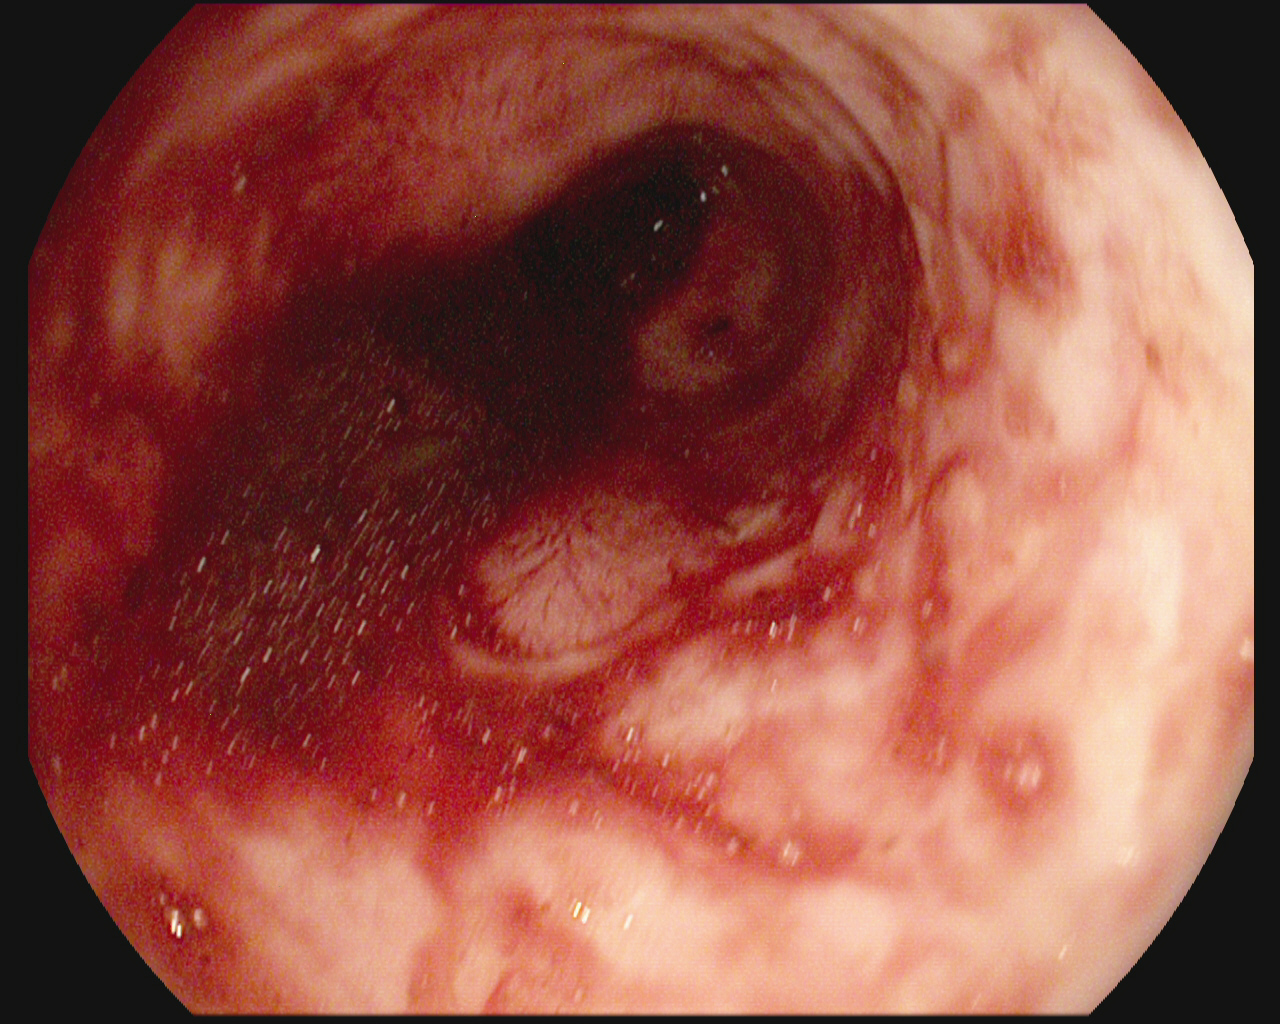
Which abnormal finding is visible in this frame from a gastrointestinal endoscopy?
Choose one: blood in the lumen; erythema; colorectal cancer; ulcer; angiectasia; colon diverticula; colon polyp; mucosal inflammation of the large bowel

blood in the lumen